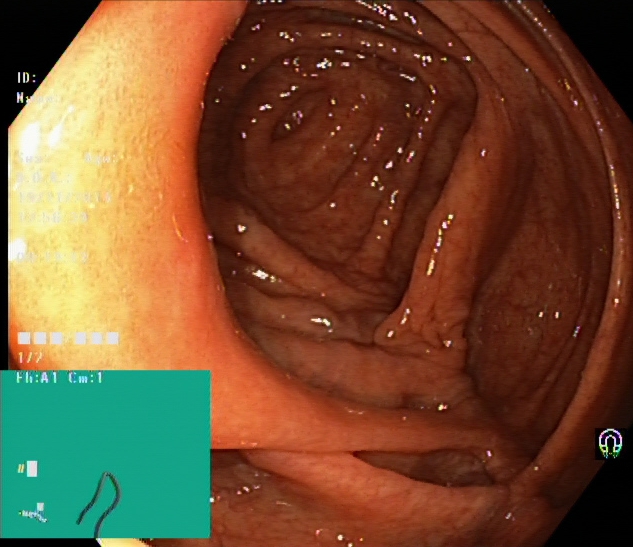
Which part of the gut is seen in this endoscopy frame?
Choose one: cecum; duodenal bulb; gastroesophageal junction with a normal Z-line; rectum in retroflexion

cecum